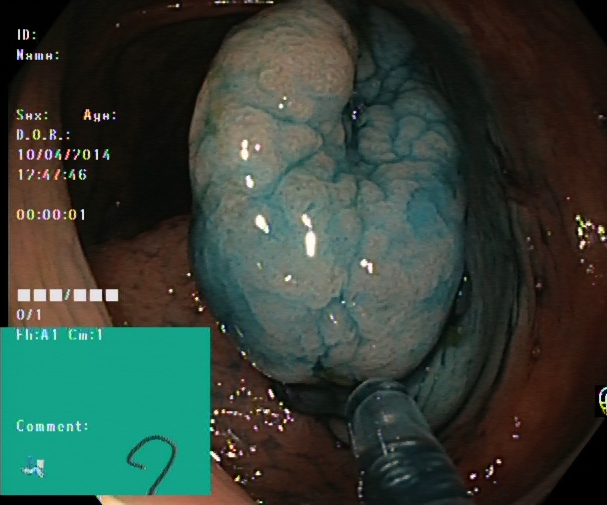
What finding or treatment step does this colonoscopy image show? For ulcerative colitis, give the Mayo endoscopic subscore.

dyed and lifted polyp (pre-resection)